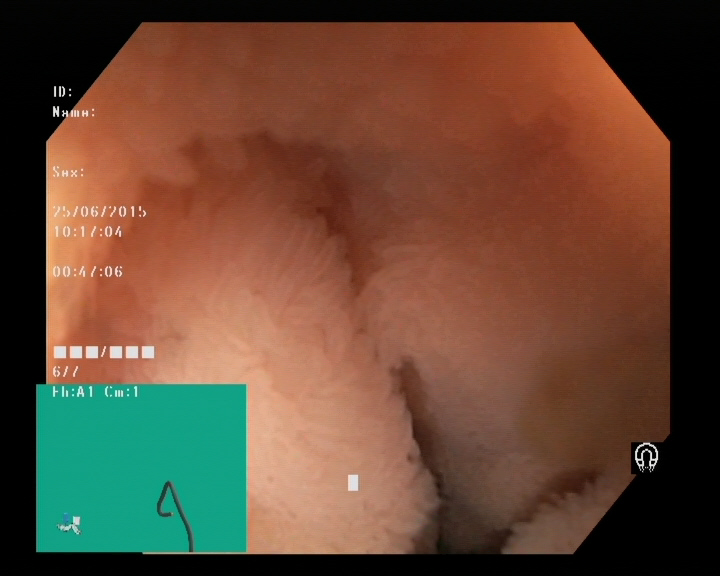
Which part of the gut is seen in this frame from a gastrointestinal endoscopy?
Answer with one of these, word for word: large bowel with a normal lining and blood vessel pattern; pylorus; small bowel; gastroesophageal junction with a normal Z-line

large bowel with a normal lining and blood vessel pattern